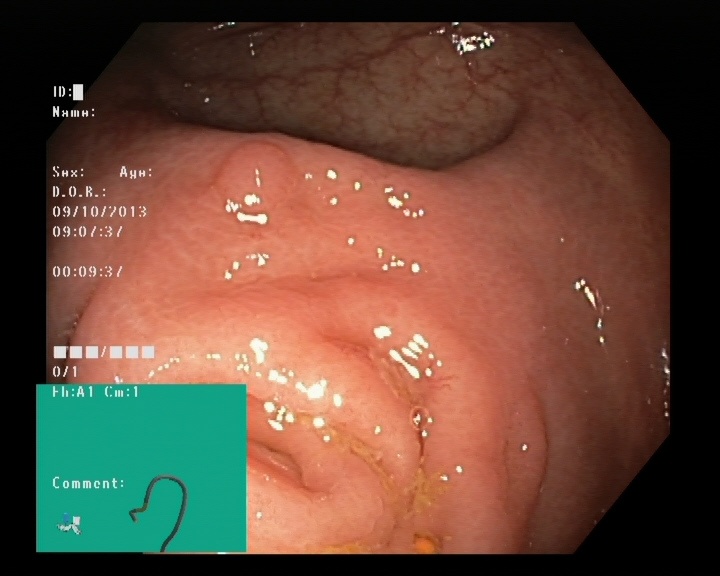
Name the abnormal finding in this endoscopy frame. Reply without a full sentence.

colon polyp